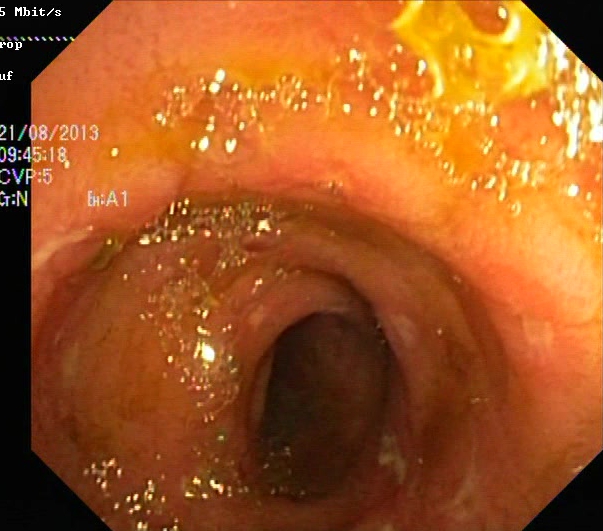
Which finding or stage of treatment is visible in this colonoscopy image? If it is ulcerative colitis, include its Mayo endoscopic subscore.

ulcerative colitis, Mayo endoscopic subscore 2